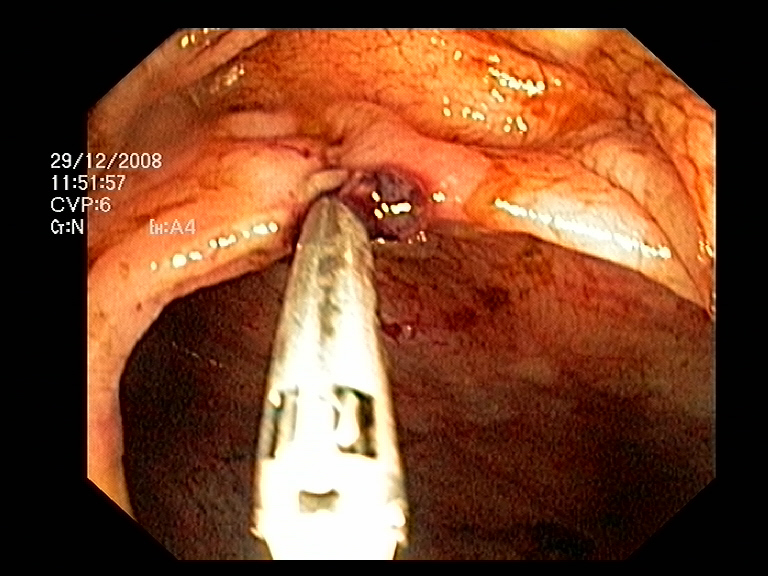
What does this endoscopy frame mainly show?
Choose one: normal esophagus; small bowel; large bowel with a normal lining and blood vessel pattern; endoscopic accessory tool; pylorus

endoscopic accessory tool